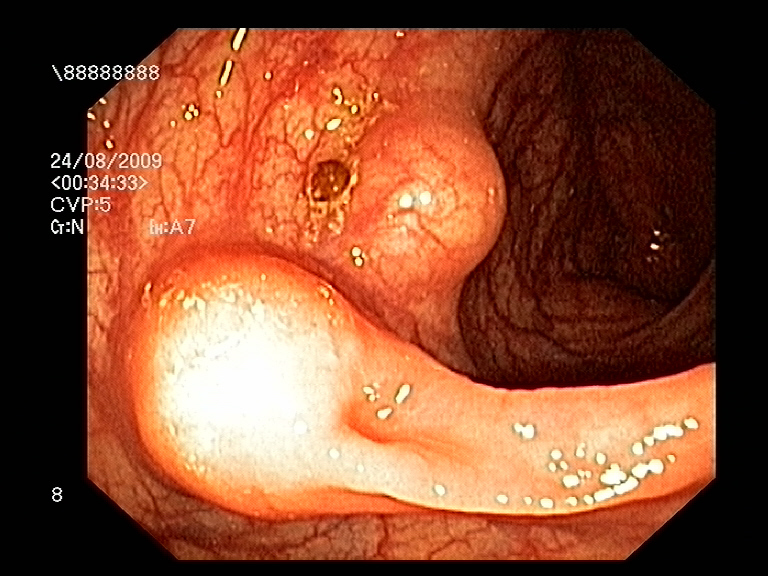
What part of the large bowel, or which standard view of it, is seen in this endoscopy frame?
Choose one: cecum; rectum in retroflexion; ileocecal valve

ileocecal valve